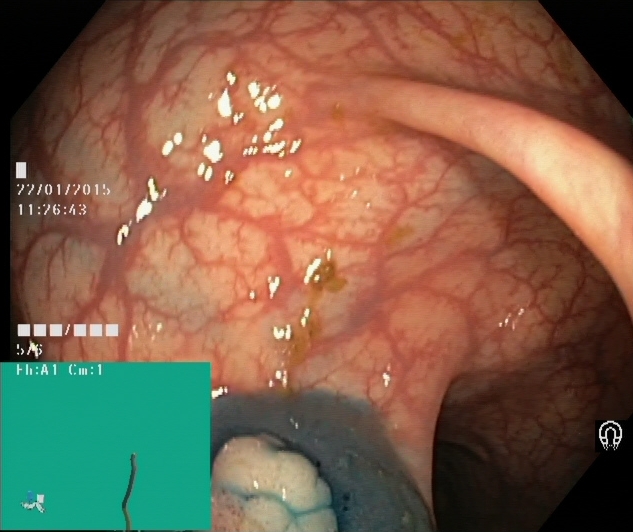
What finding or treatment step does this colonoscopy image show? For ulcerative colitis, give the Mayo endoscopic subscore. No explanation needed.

dyed and lifted polyp (pre-resection)